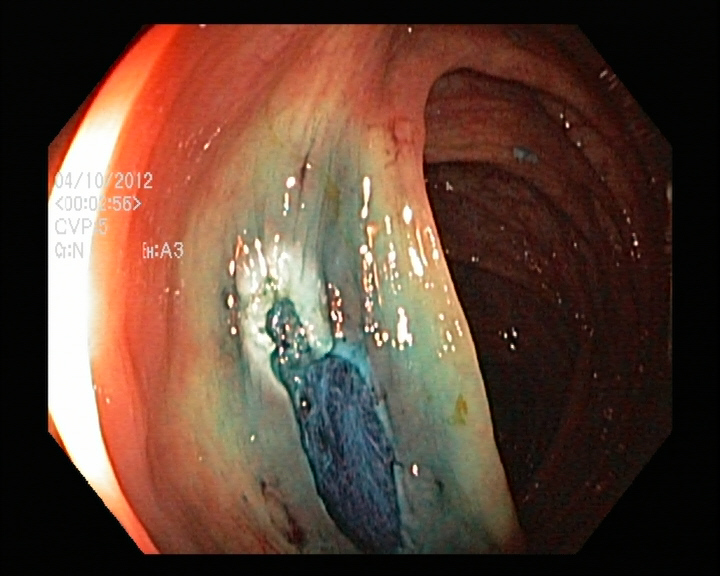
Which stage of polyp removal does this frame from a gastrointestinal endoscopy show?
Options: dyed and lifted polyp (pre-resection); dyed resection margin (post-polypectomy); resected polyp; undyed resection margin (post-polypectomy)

dyed resection margin (post-polypectomy)